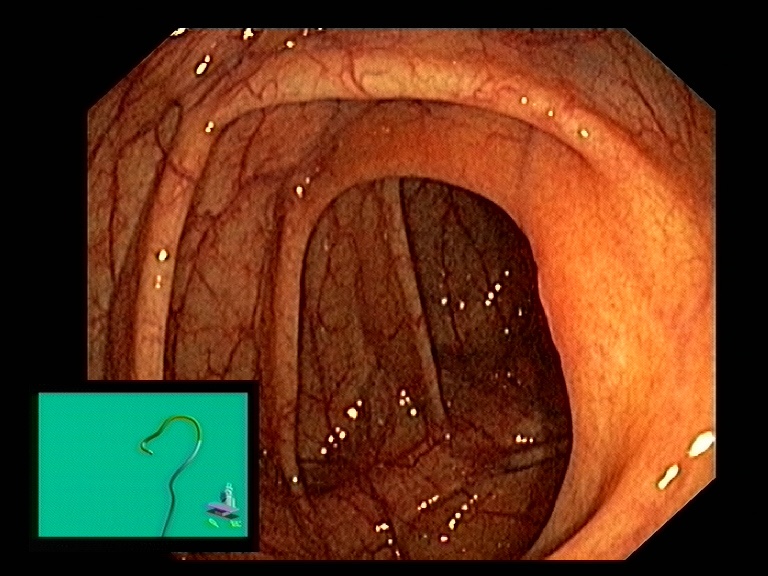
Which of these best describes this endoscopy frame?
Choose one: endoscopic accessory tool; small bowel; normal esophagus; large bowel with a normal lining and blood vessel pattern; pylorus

large bowel with a normal lining and blood vessel pattern